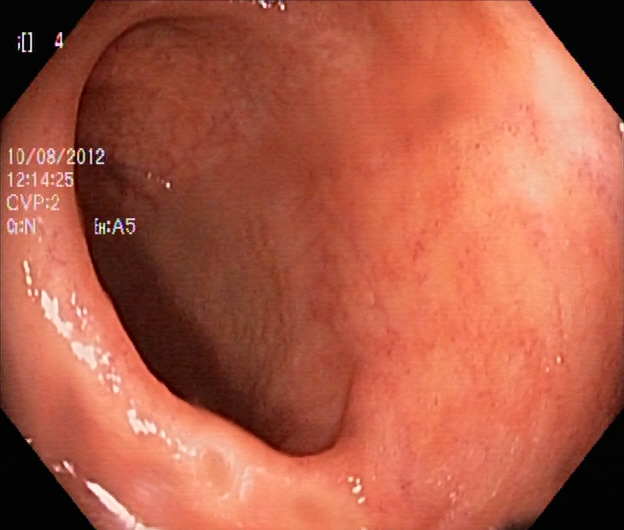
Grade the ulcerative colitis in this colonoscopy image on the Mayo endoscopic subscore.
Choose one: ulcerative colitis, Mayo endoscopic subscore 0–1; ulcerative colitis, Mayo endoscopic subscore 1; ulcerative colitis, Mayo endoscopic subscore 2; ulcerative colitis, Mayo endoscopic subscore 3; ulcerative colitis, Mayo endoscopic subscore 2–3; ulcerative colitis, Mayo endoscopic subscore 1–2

ulcerative colitis, Mayo endoscopic subscore 1